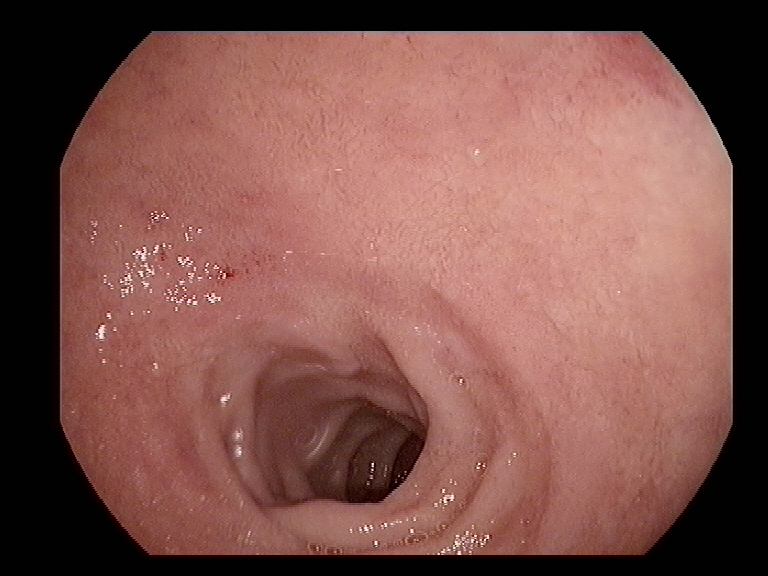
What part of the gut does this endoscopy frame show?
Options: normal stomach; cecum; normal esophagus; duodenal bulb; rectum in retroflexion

duodenal bulb